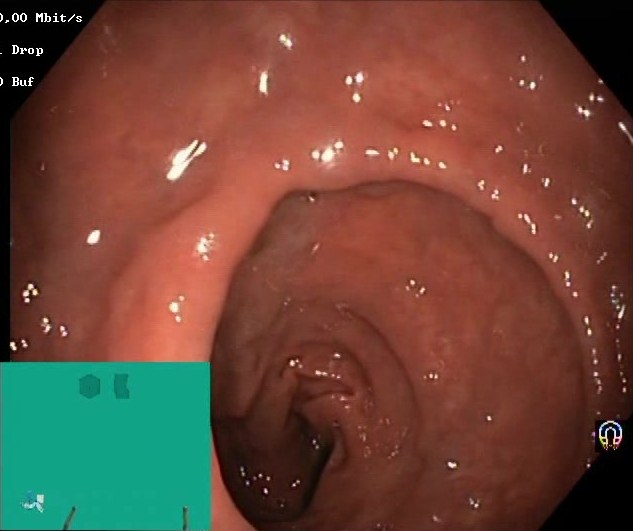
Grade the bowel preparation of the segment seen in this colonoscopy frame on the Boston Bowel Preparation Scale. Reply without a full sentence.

Boston Bowel Preparation Scale score 2–3 (adequate preparation)